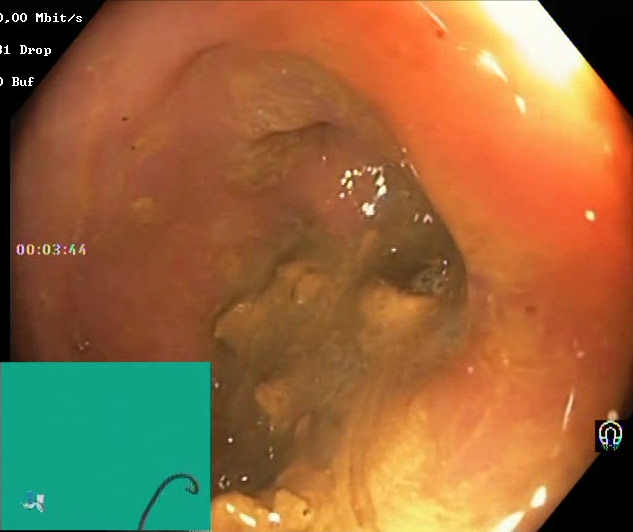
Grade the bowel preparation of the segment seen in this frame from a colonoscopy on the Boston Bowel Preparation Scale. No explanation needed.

Boston Bowel Preparation Scale score 0–1 (inadequate preparation)